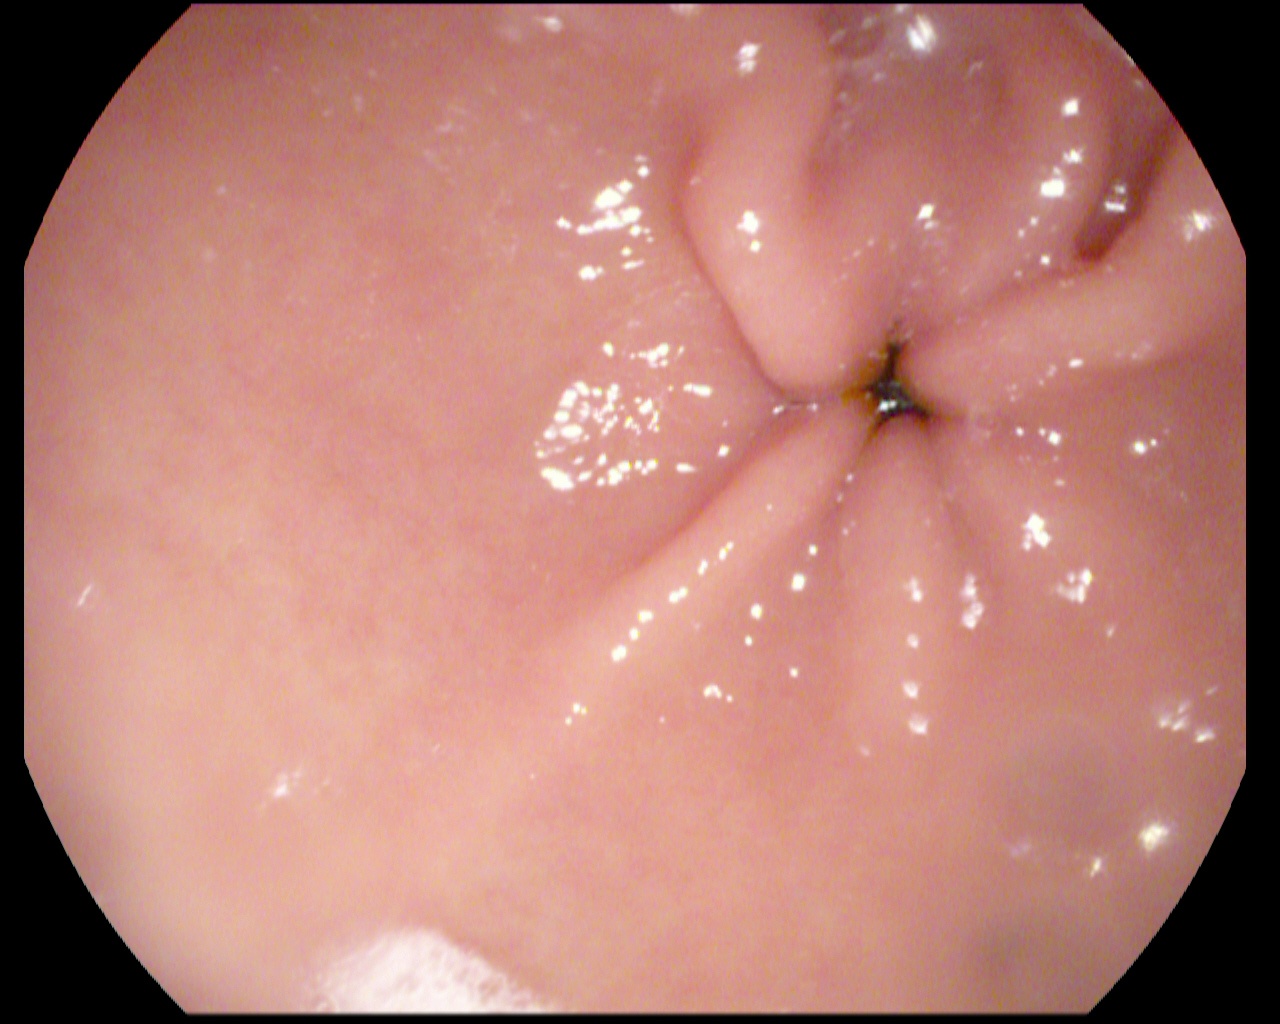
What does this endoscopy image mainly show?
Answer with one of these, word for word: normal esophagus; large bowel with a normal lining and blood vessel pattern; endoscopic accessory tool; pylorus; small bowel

pylorus